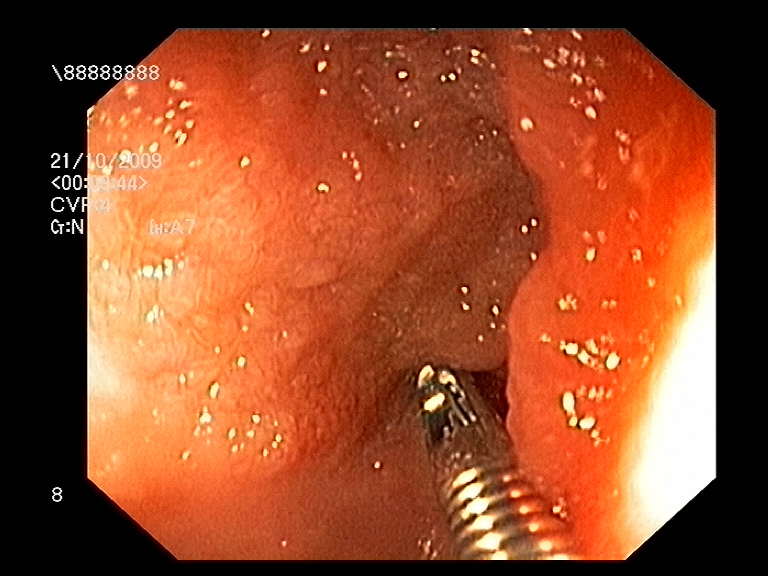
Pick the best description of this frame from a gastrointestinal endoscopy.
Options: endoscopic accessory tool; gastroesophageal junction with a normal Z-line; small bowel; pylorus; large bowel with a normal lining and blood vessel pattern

endoscopic accessory tool